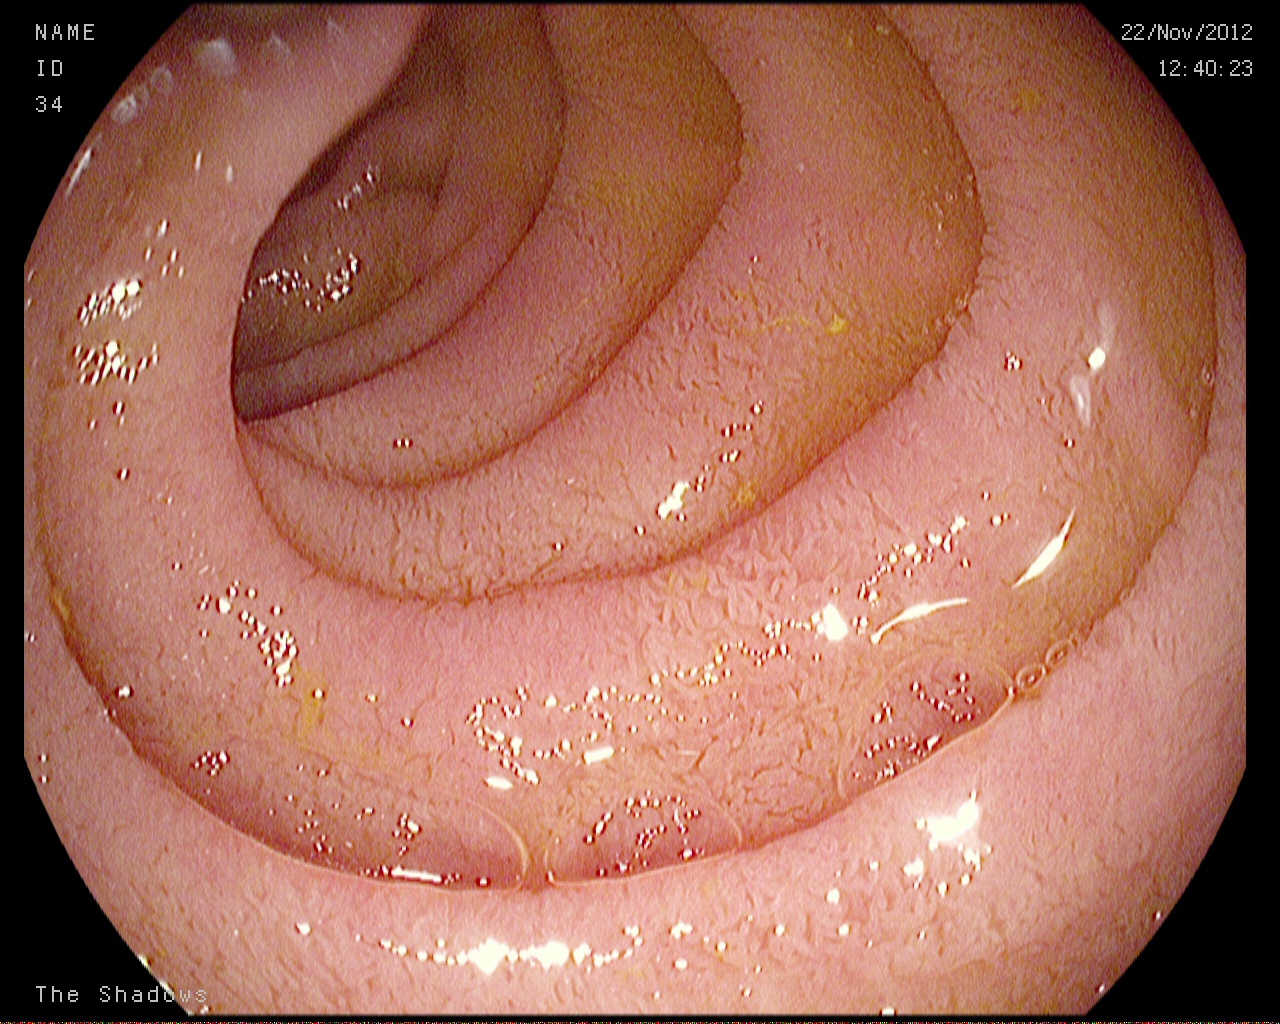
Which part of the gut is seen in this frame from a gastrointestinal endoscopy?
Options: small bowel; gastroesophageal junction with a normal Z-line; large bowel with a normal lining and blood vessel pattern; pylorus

small bowel